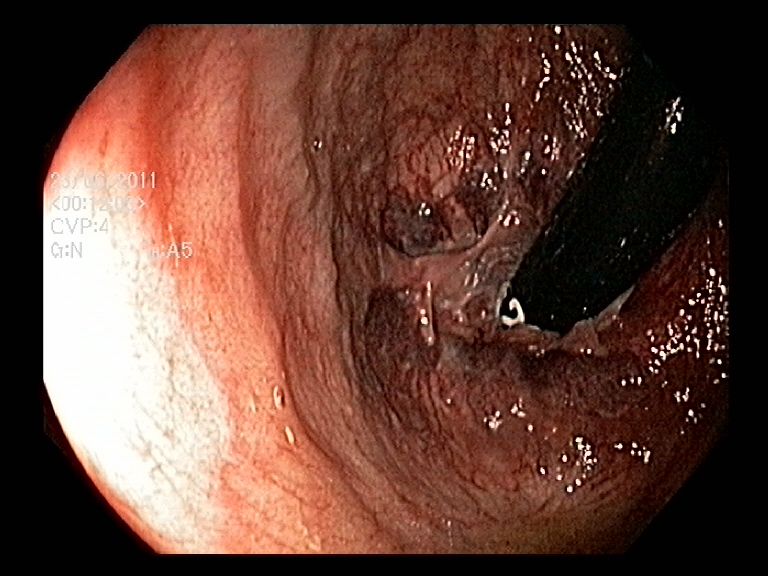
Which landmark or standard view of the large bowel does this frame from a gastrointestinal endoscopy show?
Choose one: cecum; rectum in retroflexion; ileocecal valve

rectum in retroflexion